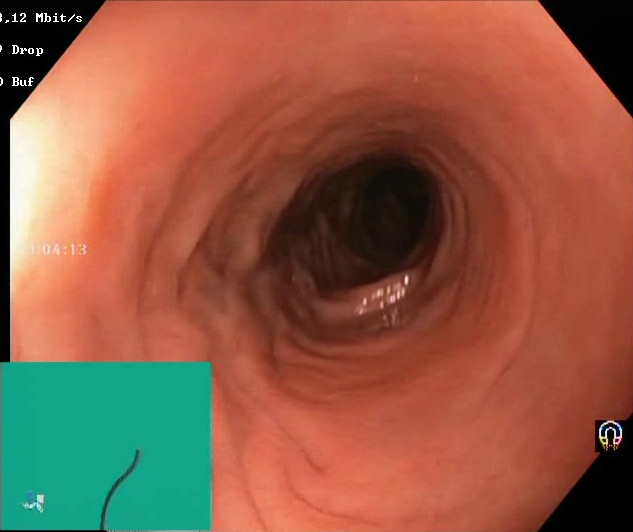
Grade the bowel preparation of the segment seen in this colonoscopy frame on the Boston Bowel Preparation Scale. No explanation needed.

Boston Bowel Preparation Scale score 2–3 (adequate preparation)